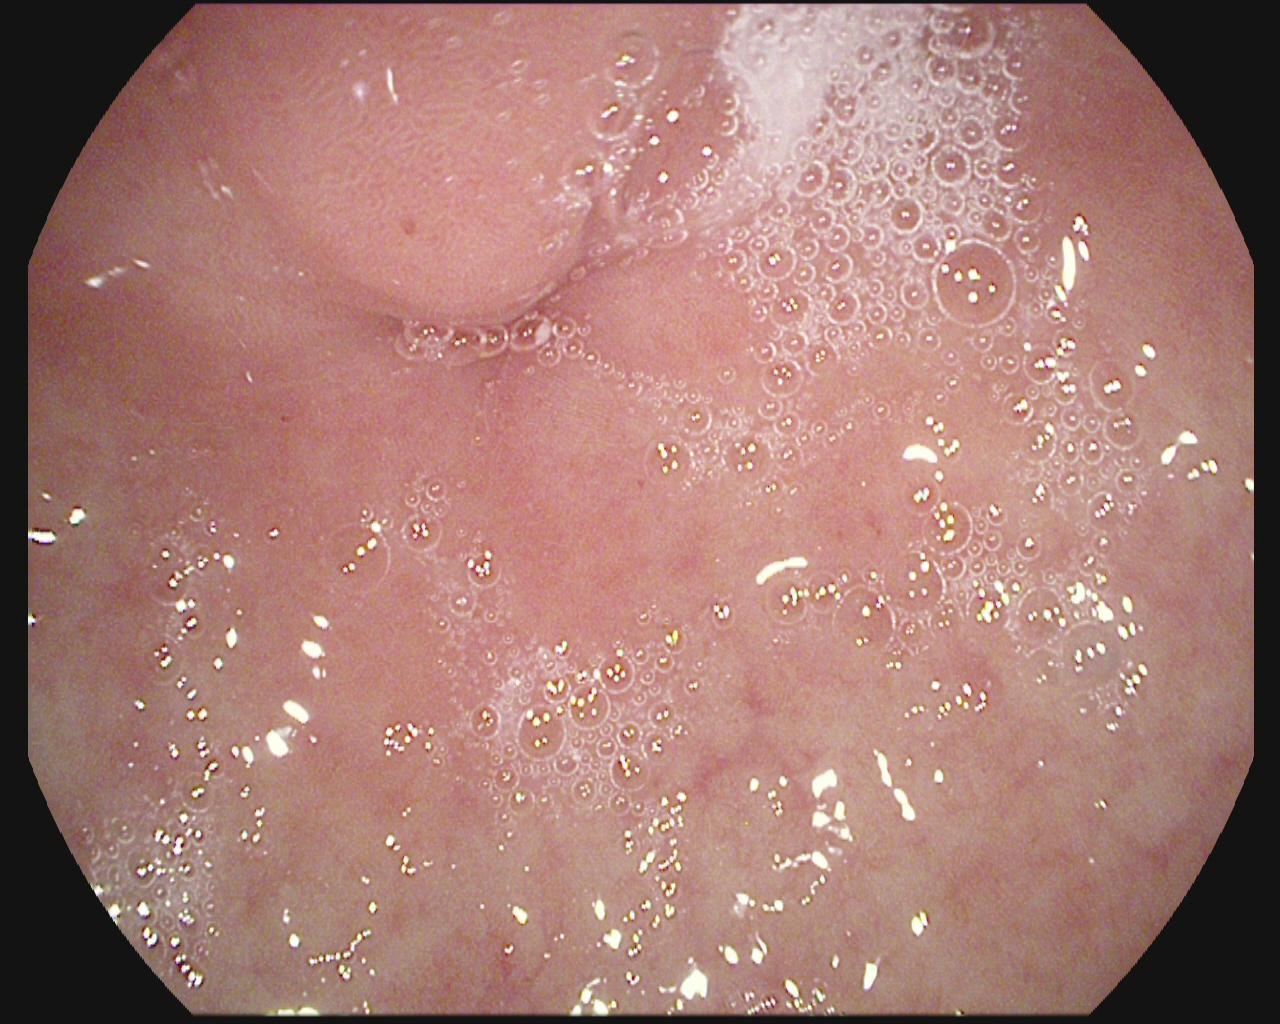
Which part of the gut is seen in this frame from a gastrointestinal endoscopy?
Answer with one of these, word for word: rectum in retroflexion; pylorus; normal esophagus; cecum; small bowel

pylorus